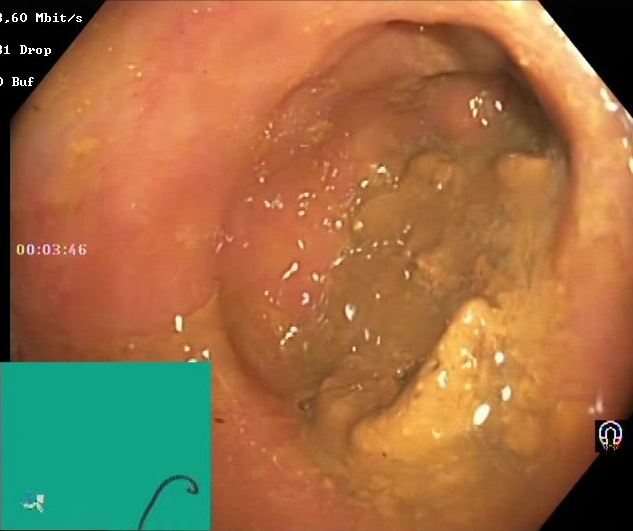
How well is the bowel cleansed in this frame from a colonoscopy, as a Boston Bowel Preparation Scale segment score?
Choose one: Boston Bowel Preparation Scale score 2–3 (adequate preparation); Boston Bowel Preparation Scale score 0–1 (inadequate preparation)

Boston Bowel Preparation Scale score 0–1 (inadequate preparation)